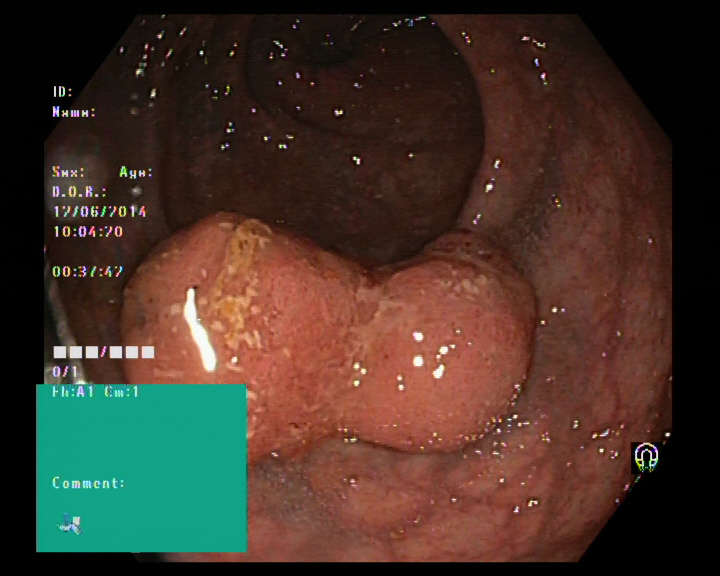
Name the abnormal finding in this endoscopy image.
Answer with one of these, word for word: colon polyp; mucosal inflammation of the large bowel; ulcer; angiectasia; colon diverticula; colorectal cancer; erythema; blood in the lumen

colon polyp